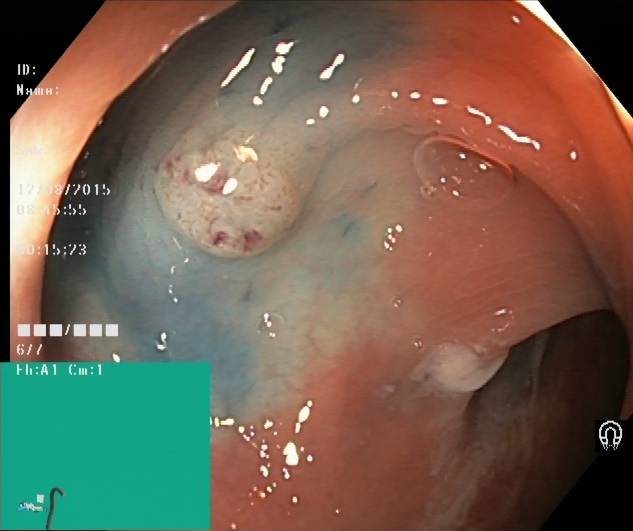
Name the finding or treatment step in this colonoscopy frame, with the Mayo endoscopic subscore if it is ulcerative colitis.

dyed and lifted polyp (pre-resection)